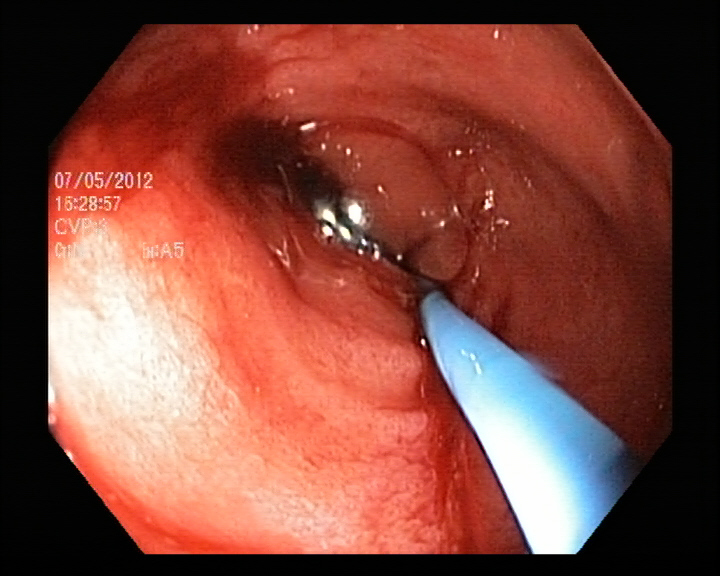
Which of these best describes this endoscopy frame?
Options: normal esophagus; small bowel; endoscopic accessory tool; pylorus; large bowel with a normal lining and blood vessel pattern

endoscopic accessory tool